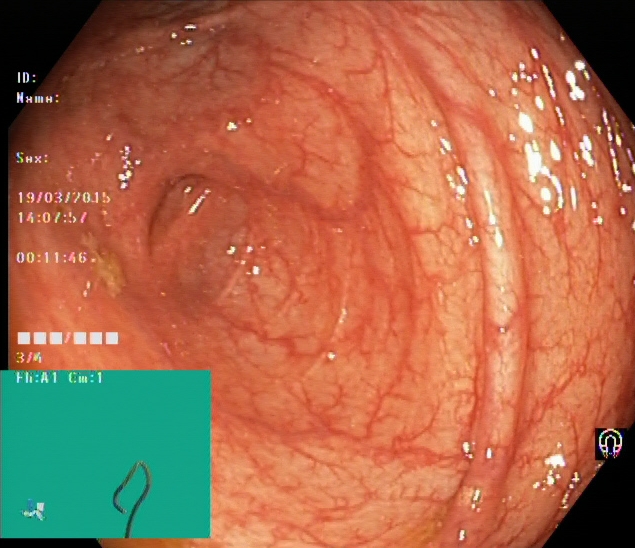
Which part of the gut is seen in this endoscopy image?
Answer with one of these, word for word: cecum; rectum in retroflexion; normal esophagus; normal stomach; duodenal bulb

cecum